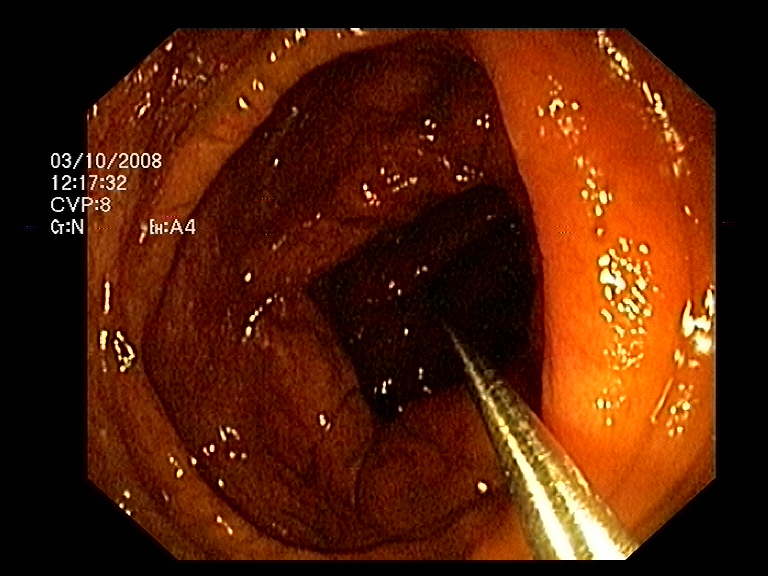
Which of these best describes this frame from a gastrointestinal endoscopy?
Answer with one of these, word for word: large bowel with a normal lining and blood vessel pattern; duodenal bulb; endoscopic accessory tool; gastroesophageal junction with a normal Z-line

endoscopic accessory tool